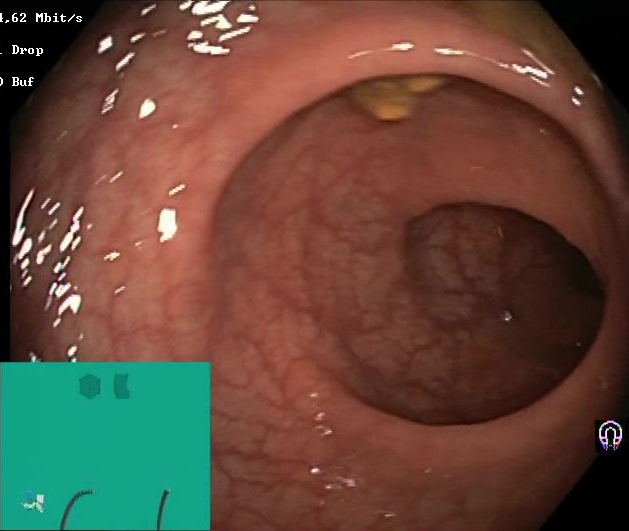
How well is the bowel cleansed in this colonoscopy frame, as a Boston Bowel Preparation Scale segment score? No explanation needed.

Boston Bowel Preparation Scale score 2–3 (adequate preparation)